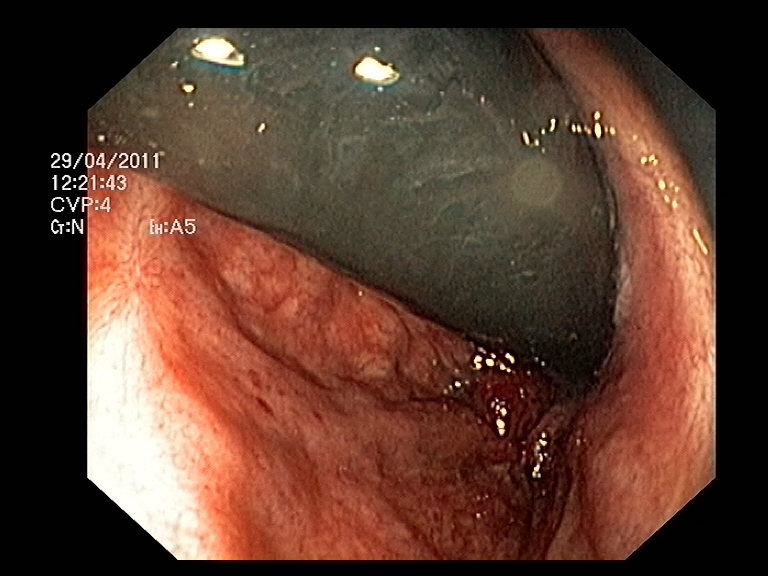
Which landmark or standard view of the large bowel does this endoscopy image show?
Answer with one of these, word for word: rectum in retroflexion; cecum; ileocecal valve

rectum in retroflexion